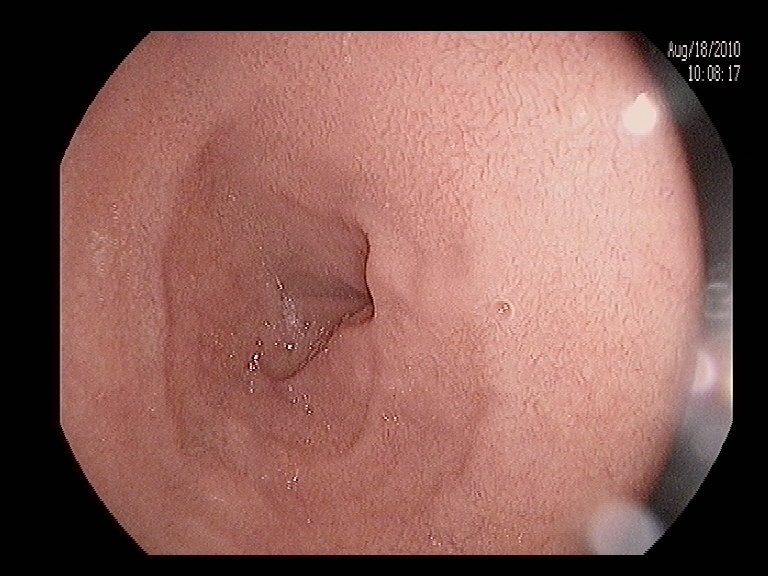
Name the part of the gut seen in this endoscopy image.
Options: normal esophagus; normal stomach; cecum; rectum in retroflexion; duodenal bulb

duodenal bulb